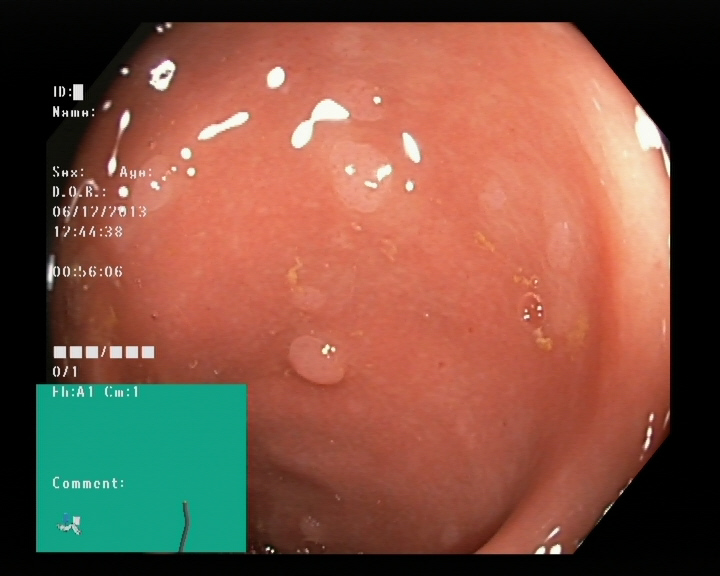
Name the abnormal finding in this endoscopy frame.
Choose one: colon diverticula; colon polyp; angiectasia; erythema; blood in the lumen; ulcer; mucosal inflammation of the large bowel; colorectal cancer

colon polyp